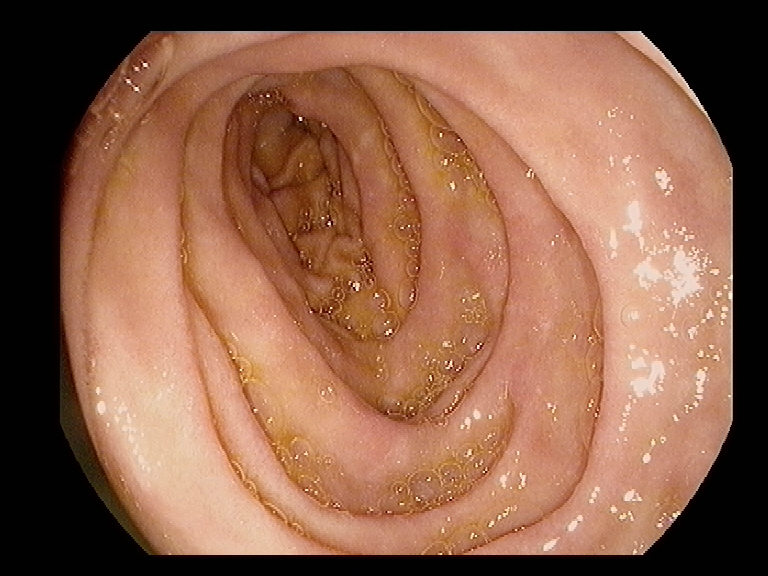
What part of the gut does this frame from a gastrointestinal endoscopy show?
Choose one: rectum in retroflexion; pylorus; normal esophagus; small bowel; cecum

small bowel